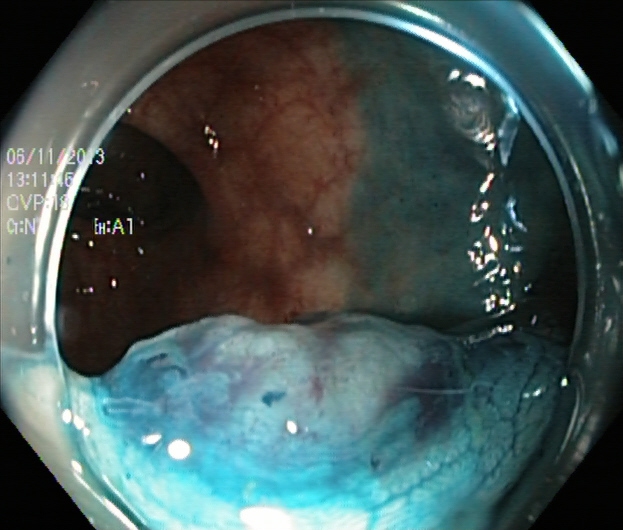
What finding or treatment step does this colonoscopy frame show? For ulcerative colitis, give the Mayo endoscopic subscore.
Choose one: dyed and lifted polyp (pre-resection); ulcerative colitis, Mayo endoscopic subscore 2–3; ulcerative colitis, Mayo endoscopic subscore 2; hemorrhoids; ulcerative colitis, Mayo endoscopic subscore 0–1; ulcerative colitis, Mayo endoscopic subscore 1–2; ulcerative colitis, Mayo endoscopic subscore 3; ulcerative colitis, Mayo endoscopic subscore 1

dyed and lifted polyp (pre-resection)